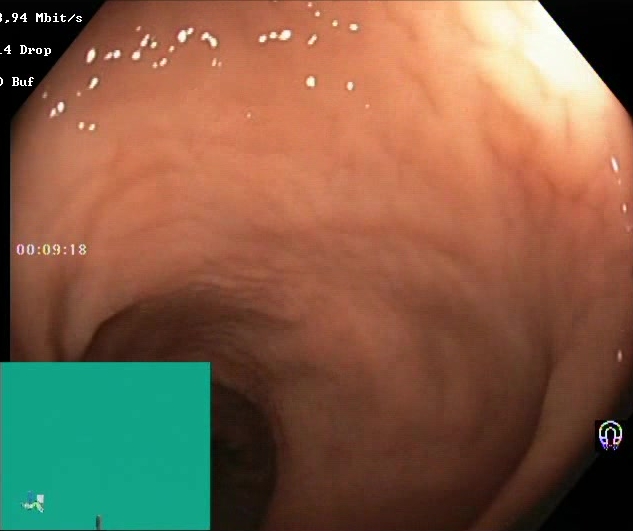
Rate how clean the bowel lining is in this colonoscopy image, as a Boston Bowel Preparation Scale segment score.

Boston Bowel Preparation Scale score 2–3 (adequate preparation)